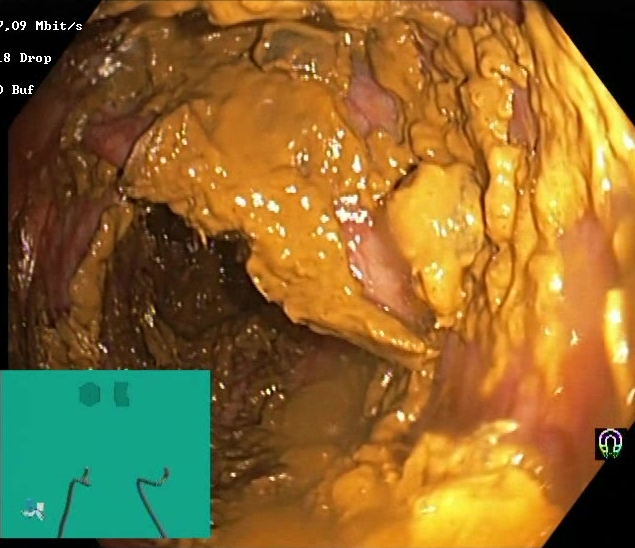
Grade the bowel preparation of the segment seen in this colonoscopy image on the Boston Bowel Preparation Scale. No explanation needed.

Boston Bowel Preparation Scale score 0–1 (inadequate preparation)